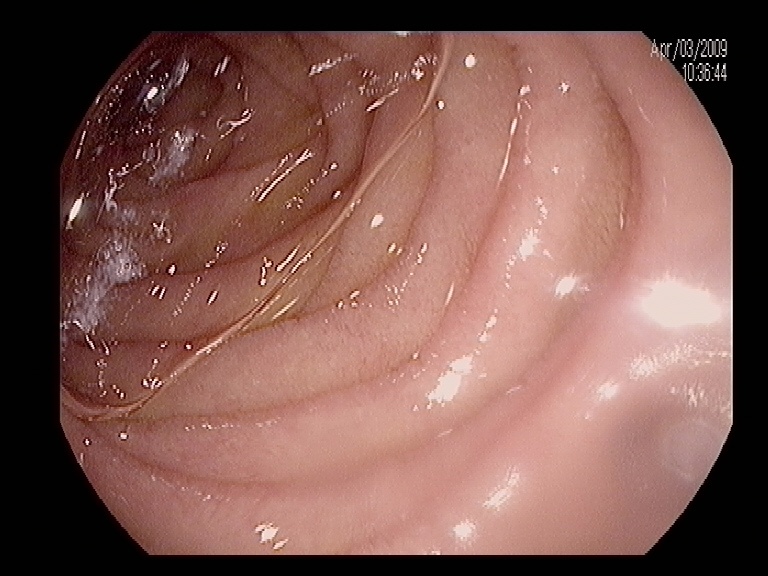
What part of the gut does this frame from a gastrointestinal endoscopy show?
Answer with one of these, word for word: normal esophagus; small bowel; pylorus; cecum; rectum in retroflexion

small bowel